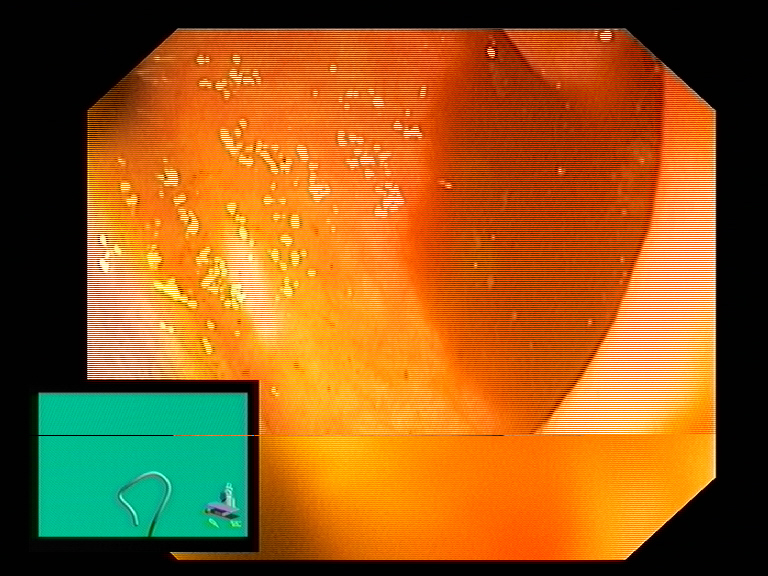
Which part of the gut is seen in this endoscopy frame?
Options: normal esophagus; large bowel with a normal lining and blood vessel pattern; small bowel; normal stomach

large bowel with a normal lining and blood vessel pattern